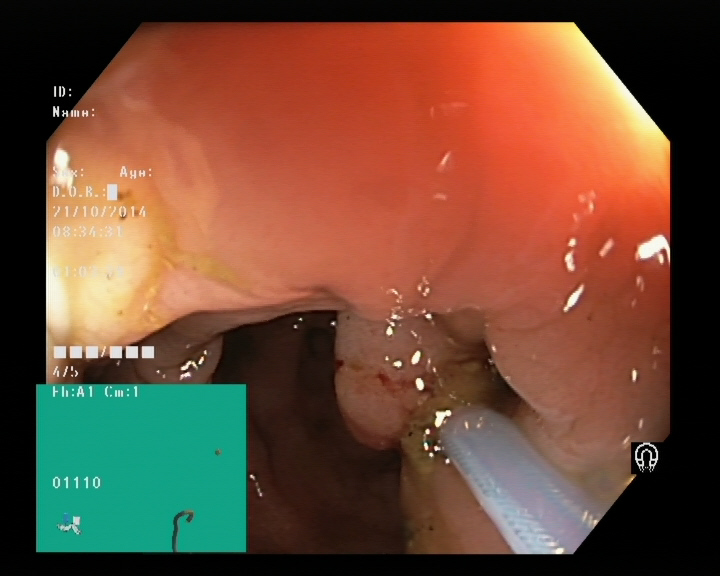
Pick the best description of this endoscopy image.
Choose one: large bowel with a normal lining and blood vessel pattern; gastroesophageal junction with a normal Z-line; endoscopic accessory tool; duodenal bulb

endoscopic accessory tool